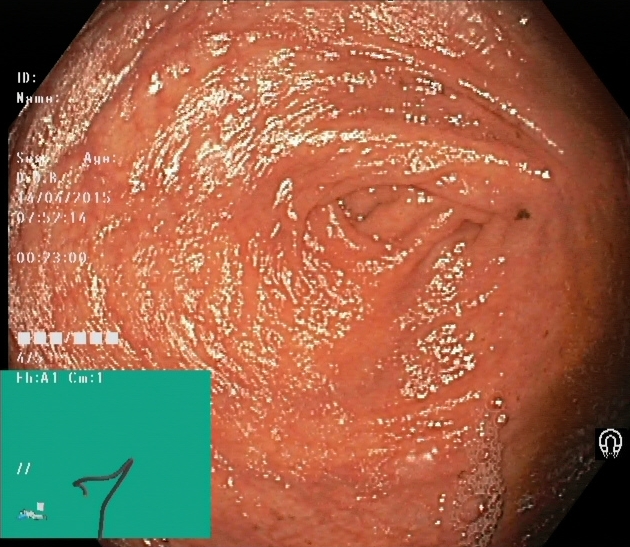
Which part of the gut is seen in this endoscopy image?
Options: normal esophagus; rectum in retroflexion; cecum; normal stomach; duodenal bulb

cecum